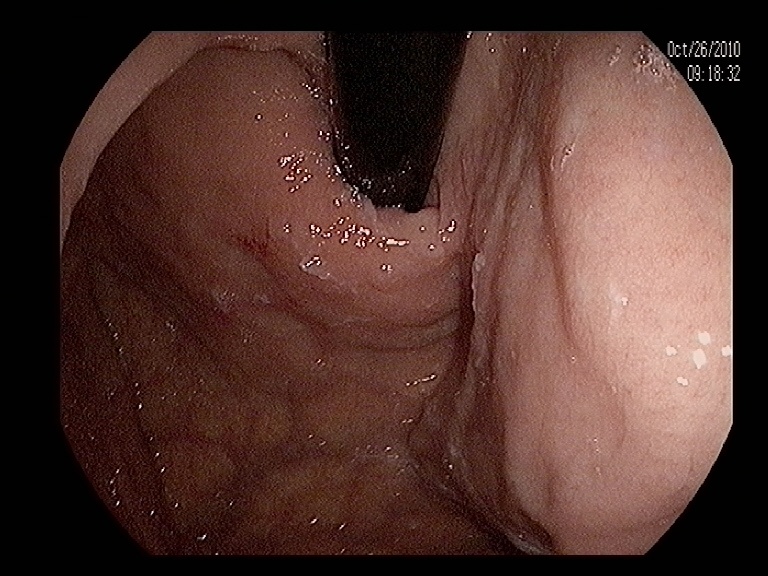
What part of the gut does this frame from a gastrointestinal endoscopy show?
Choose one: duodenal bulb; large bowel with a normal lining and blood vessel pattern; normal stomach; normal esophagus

normal stomach